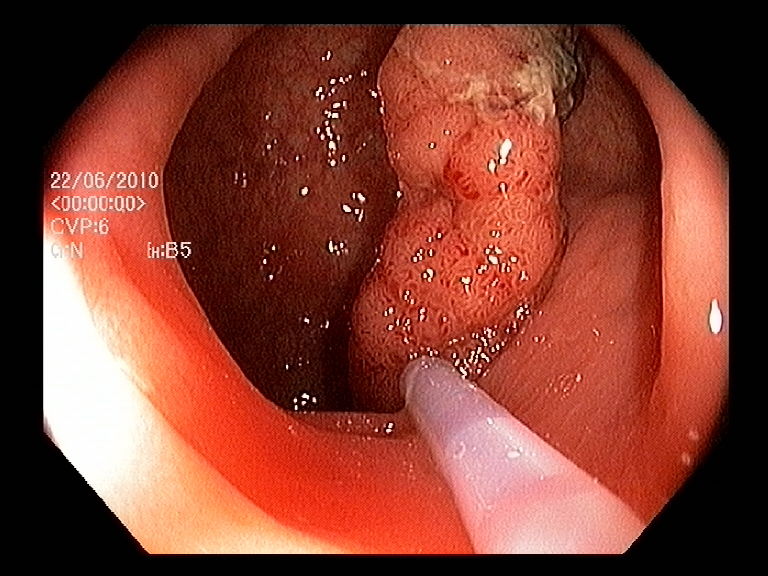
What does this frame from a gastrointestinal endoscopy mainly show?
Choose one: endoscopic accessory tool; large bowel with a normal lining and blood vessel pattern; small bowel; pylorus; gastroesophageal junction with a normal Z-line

endoscopic accessory tool